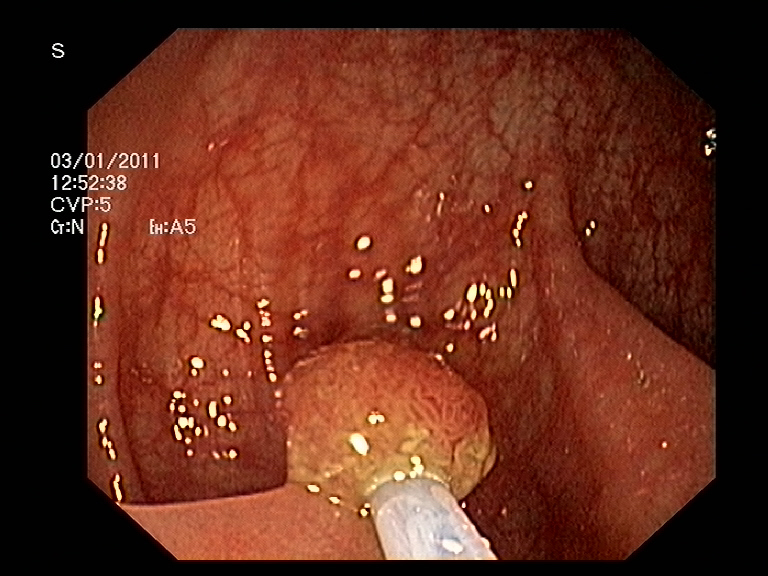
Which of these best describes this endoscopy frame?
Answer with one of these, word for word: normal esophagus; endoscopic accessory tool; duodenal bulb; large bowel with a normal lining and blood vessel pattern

endoscopic accessory tool